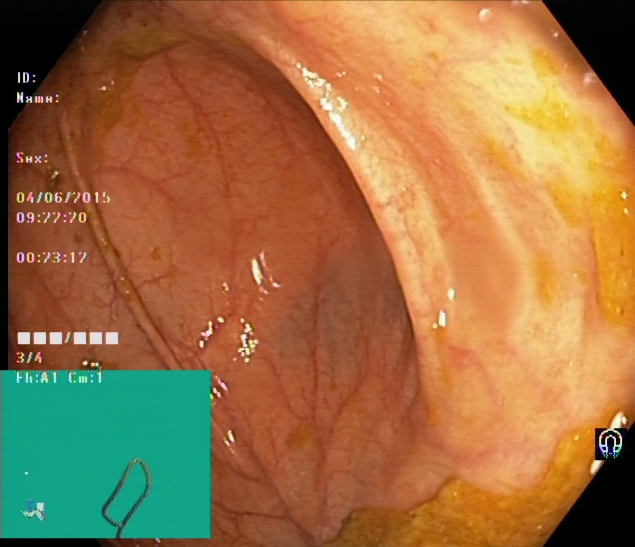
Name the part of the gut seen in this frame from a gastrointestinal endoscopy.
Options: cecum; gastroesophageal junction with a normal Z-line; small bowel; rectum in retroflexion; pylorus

cecum